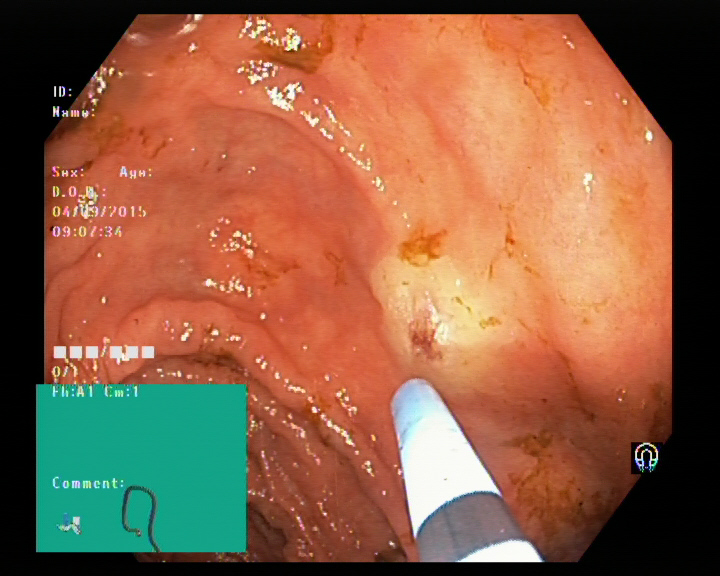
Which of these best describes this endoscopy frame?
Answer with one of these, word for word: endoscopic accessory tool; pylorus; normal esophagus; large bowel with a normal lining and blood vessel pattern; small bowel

endoscopic accessory tool